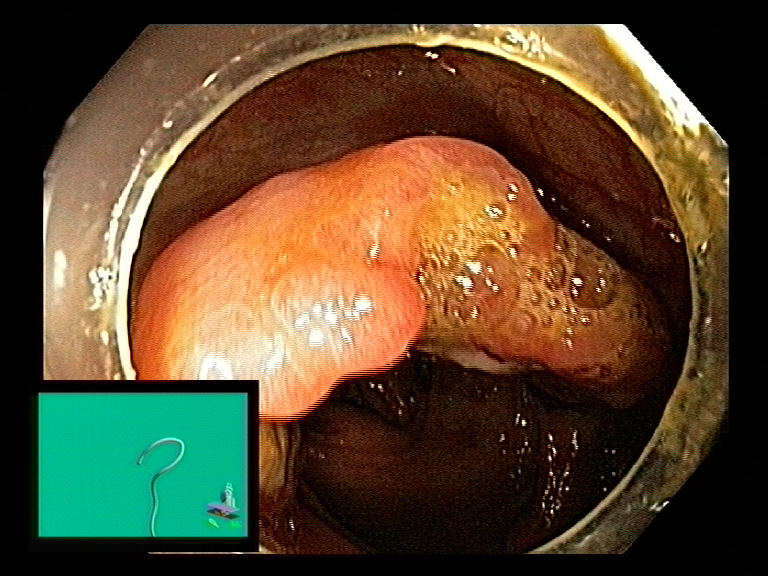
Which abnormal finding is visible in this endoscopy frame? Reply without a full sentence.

colorectal cancer